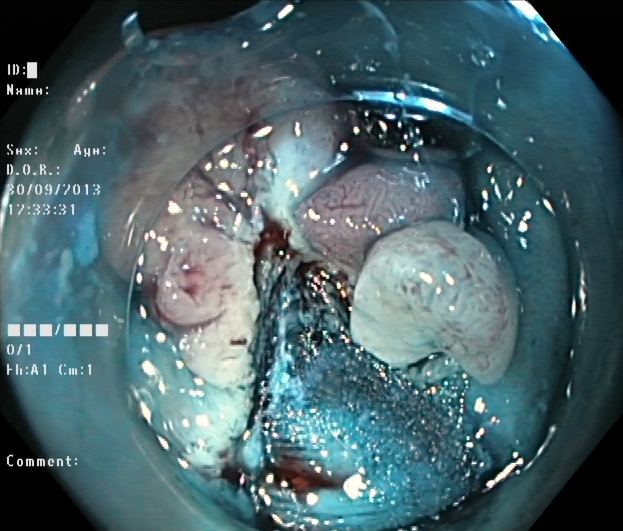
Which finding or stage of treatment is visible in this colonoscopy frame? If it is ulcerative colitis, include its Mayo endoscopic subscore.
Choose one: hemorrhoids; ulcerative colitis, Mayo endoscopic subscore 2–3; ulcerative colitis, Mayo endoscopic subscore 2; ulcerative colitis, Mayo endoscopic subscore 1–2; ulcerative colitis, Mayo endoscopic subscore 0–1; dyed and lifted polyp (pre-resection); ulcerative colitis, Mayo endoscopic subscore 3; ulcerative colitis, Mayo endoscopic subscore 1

dyed and lifted polyp (pre-resection)